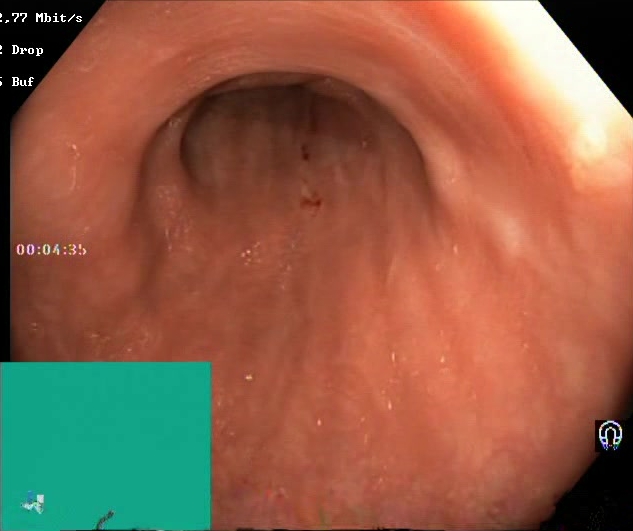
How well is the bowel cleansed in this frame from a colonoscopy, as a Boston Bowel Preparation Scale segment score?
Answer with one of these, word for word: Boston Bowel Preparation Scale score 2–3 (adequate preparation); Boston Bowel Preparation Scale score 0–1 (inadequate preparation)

Boston Bowel Preparation Scale score 2–3 (adequate preparation)